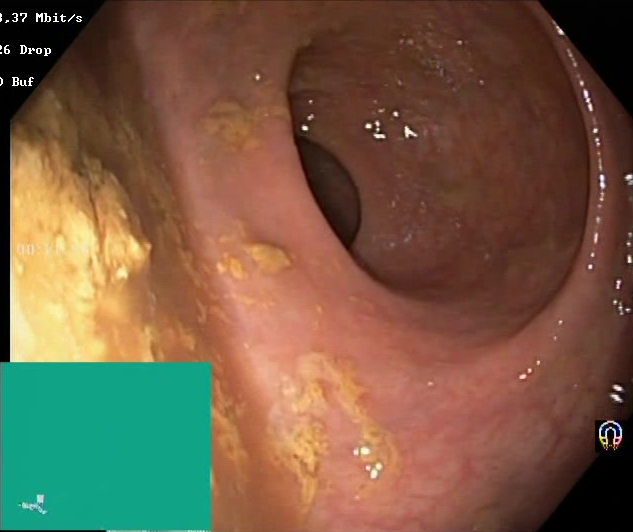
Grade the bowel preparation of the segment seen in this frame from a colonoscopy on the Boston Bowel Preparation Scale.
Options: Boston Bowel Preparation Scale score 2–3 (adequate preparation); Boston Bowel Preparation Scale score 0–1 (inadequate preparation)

Boston Bowel Preparation Scale score 0–1 (inadequate preparation)